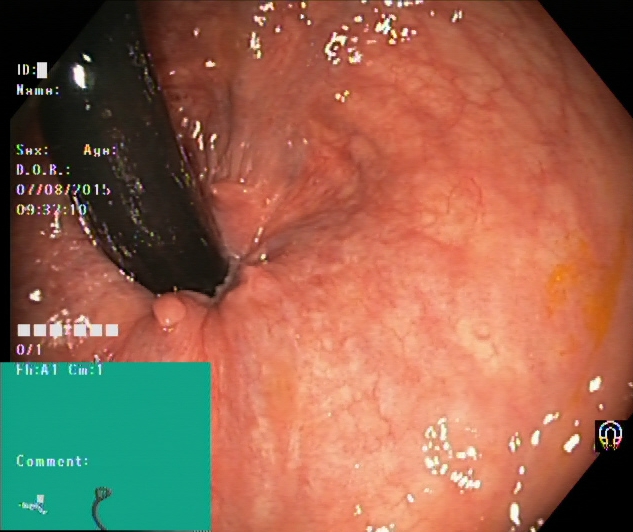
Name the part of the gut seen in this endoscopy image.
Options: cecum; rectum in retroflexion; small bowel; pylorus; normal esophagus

rectum in retroflexion